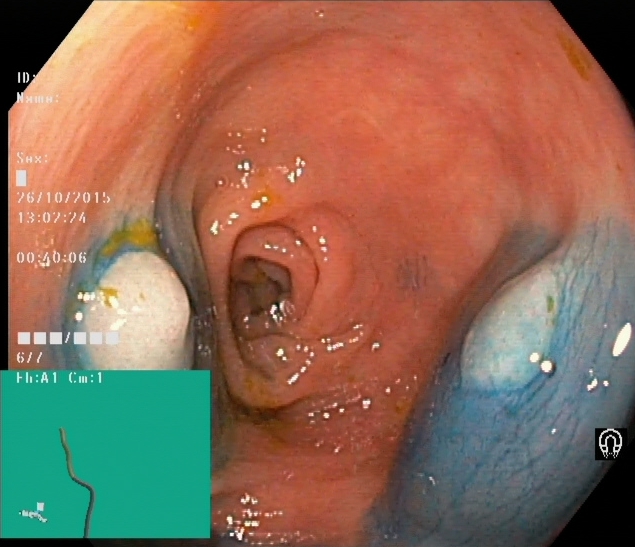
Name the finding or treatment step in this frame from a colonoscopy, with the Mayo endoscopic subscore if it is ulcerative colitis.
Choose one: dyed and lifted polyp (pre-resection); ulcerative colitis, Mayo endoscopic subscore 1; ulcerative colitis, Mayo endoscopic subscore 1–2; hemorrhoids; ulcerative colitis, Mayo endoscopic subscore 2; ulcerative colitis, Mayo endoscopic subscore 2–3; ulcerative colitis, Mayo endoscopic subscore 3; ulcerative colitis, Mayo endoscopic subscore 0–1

dyed and lifted polyp (pre-resection)